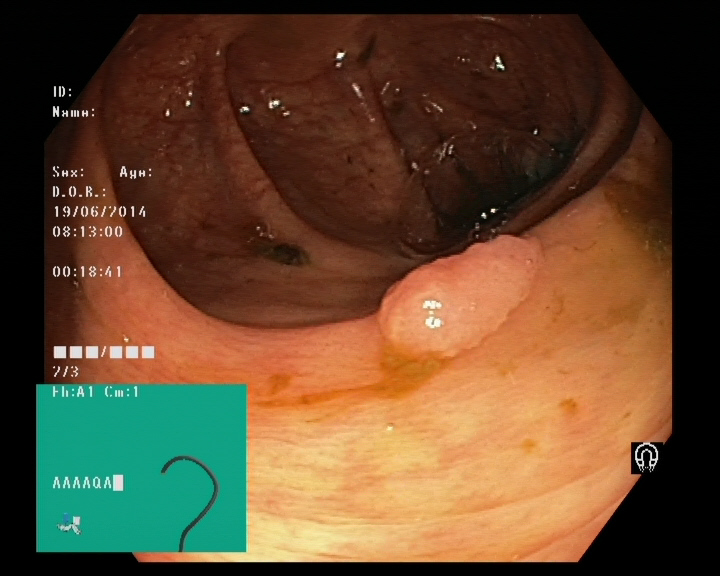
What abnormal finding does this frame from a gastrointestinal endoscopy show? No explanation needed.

colon polyp